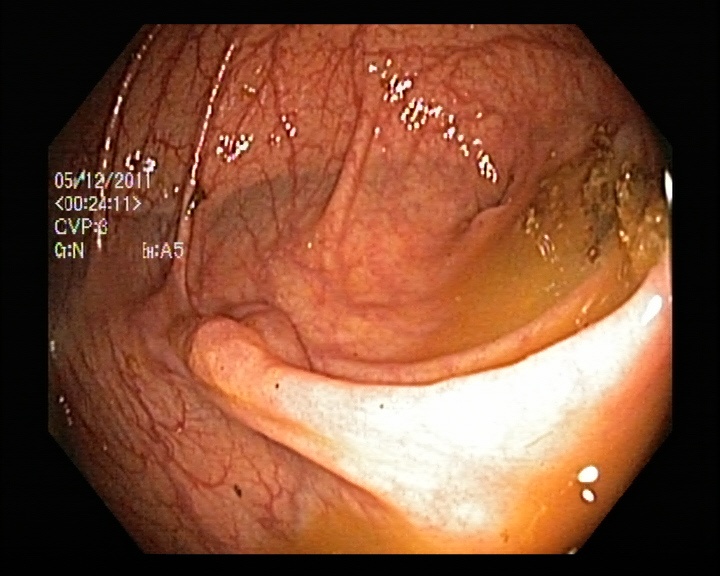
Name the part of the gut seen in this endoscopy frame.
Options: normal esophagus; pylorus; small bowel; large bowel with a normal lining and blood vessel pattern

large bowel with a normal lining and blood vessel pattern